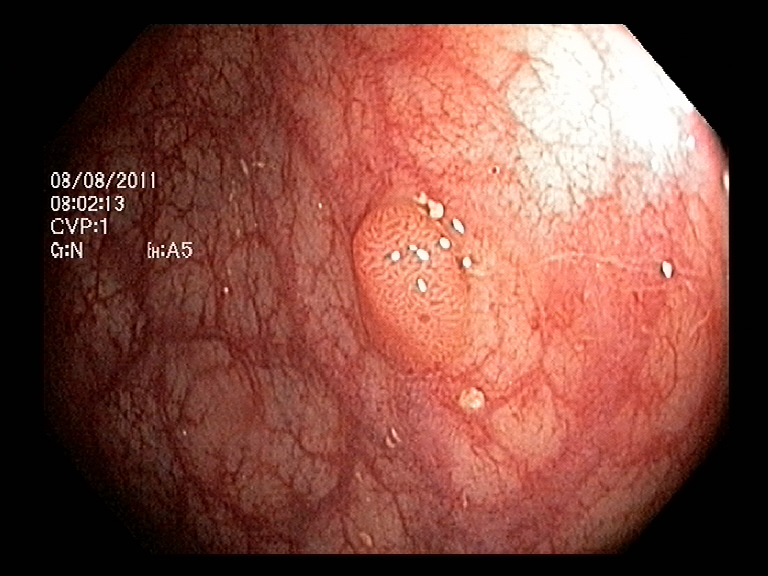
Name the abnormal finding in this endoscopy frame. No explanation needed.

colon polyp